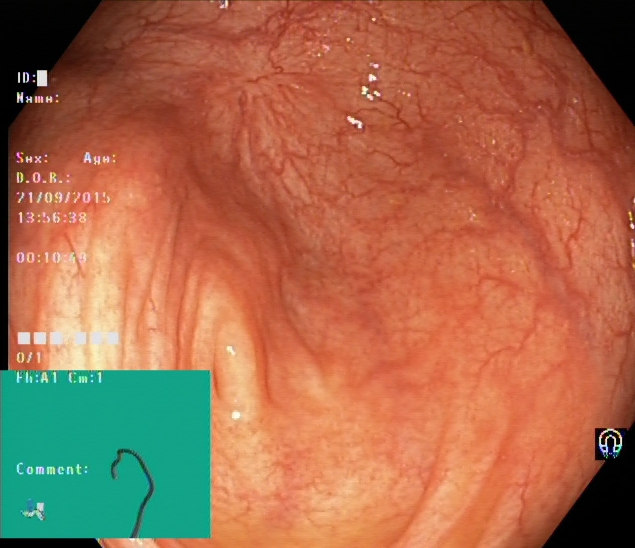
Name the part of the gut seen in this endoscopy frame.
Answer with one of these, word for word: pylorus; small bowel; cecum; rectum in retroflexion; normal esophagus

cecum